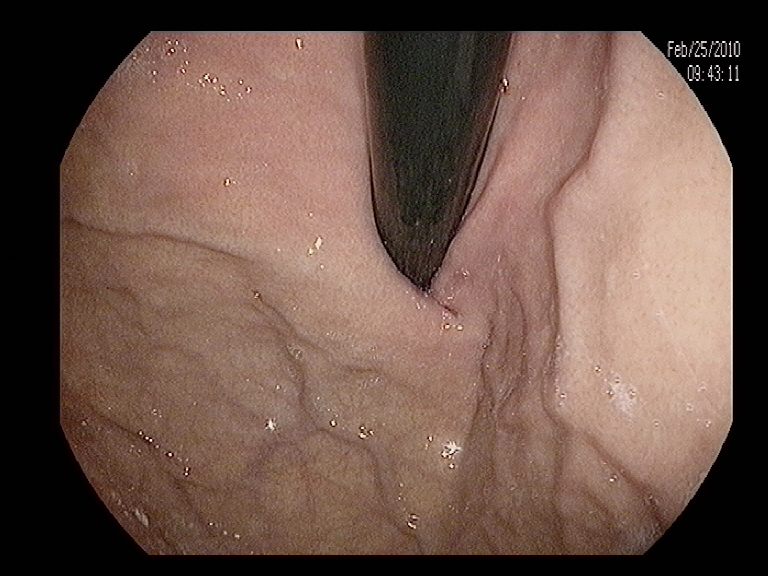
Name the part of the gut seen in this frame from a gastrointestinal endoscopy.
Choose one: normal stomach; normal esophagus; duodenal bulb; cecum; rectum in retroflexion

normal stomach